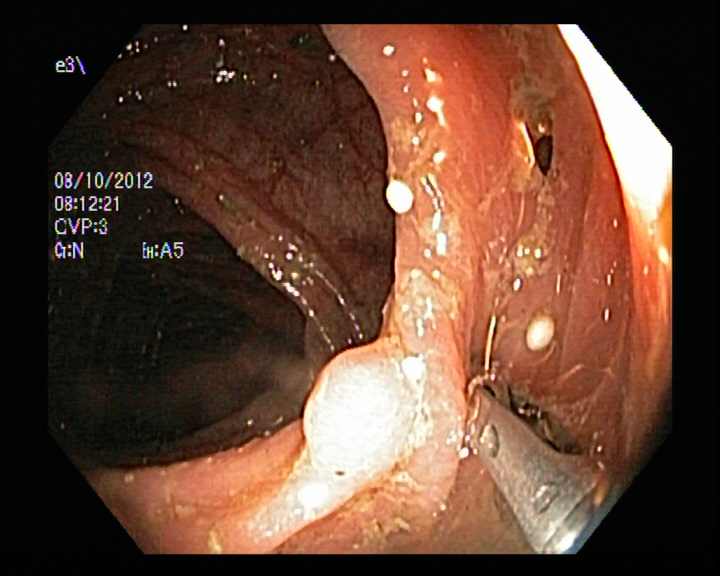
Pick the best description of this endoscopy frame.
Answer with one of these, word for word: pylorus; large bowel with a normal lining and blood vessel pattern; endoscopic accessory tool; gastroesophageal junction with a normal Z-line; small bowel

endoscopic accessory tool